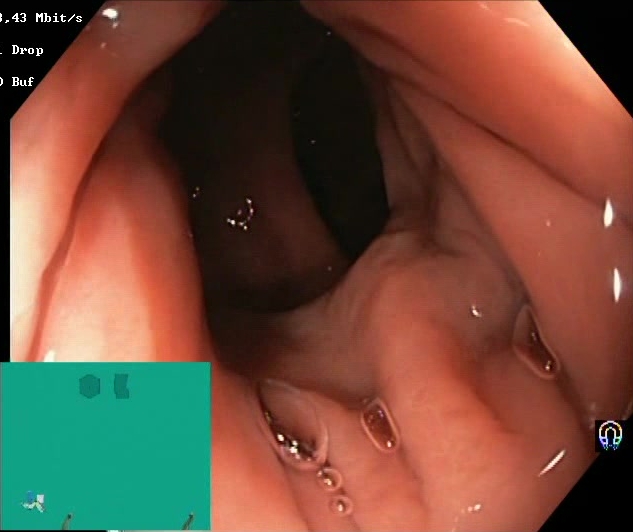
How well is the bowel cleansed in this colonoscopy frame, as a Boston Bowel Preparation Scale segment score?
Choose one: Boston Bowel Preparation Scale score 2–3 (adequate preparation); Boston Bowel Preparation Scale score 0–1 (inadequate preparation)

Boston Bowel Preparation Scale score 2–3 (adequate preparation)